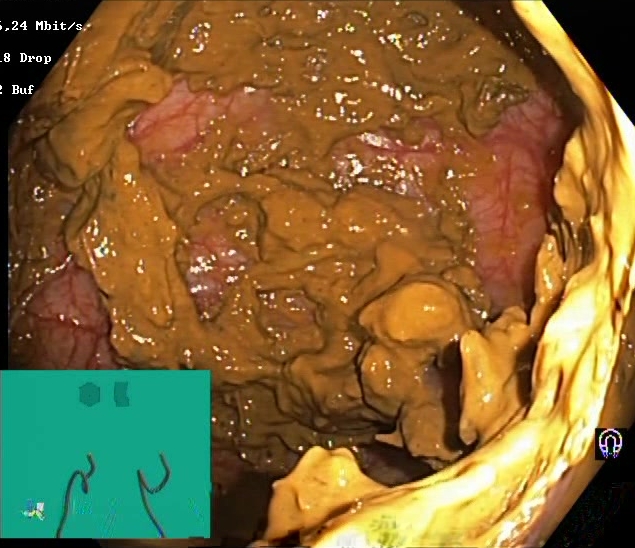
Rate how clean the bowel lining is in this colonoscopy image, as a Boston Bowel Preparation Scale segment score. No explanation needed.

Boston Bowel Preparation Scale score 0–1 (inadequate preparation)